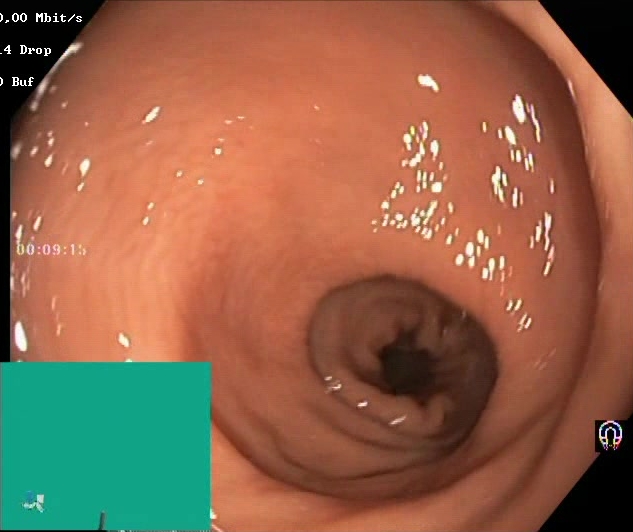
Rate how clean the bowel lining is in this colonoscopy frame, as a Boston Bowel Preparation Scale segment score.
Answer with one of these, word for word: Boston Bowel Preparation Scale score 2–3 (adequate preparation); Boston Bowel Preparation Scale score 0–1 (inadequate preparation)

Boston Bowel Preparation Scale score 2–3 (adequate preparation)